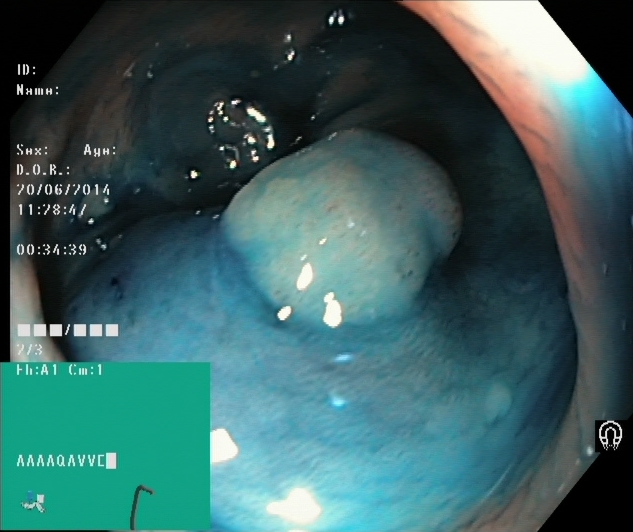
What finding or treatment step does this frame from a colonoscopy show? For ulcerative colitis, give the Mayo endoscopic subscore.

dyed and lifted polyp (pre-resection)